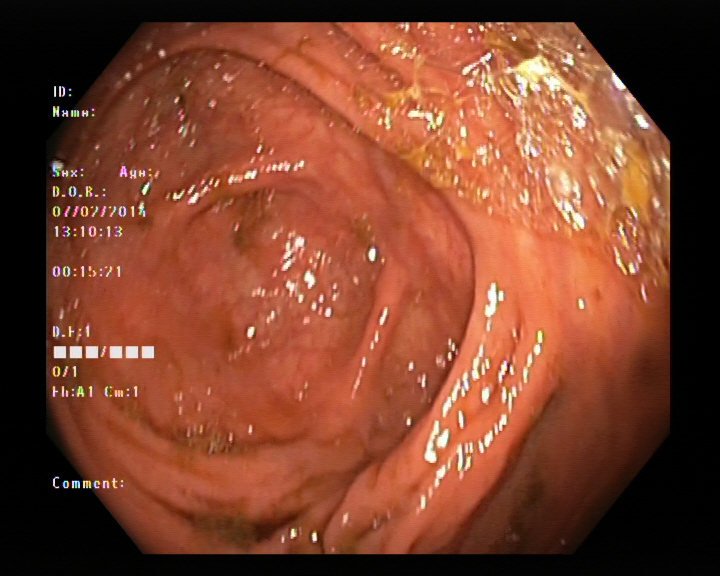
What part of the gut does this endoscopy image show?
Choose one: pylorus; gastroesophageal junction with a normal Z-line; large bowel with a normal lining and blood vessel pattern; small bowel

large bowel with a normal lining and blood vessel pattern